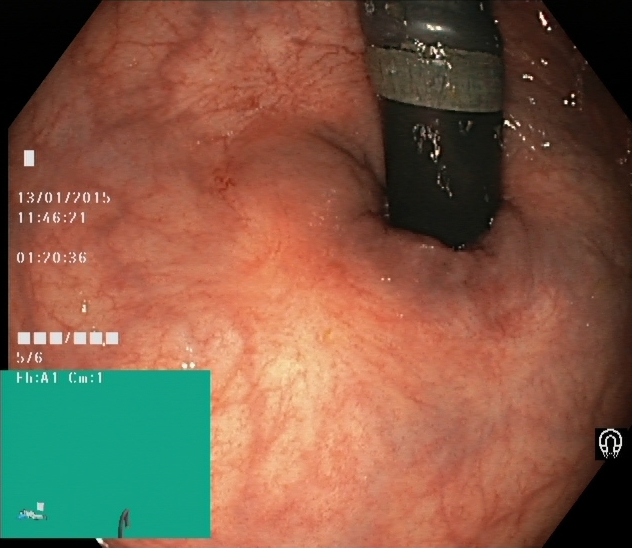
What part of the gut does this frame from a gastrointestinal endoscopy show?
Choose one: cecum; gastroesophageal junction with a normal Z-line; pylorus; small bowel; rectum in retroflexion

rectum in retroflexion